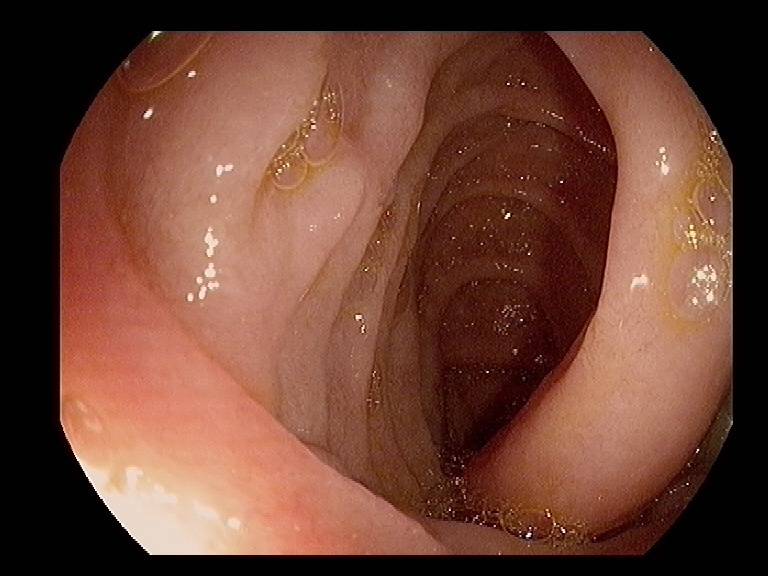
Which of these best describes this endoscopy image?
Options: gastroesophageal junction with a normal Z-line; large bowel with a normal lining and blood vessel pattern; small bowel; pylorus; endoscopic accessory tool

small bowel